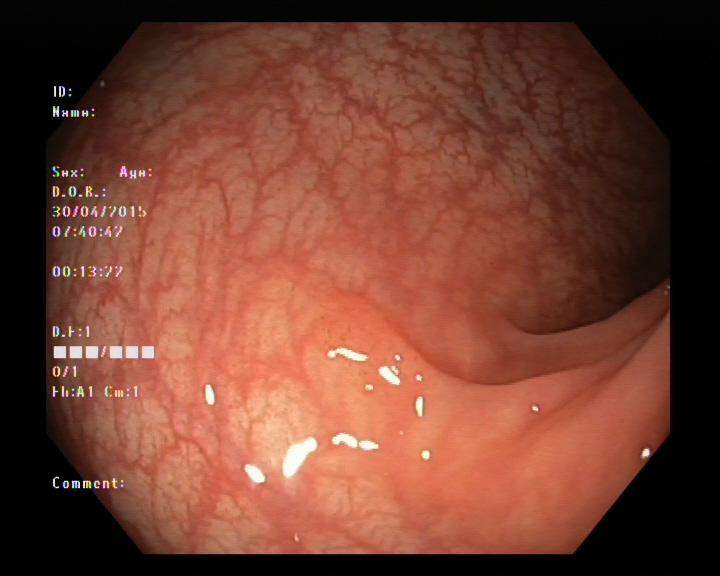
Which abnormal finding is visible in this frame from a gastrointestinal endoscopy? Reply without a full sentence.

colon polyp